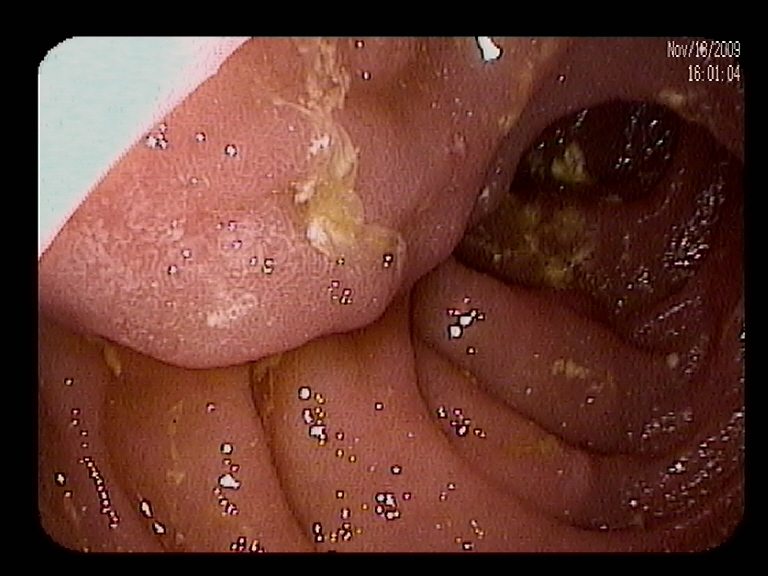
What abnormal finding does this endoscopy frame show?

colon polyp